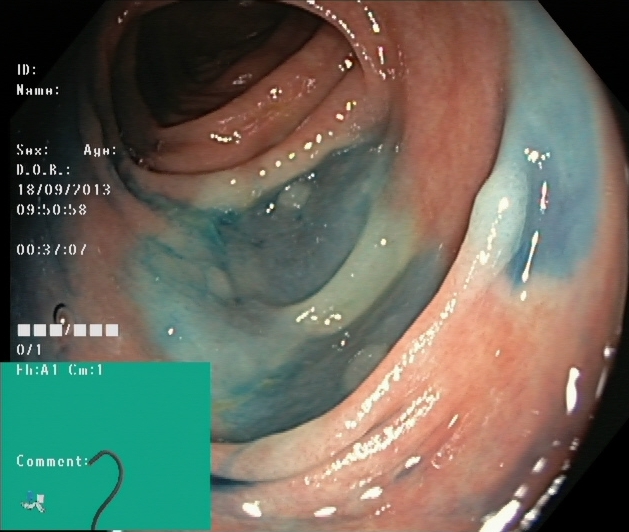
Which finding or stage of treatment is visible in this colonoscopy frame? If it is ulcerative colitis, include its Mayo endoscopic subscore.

dyed and lifted polyp (pre-resection)